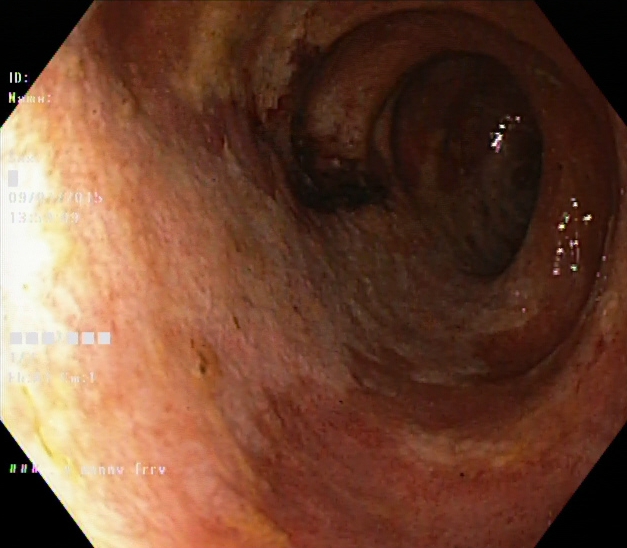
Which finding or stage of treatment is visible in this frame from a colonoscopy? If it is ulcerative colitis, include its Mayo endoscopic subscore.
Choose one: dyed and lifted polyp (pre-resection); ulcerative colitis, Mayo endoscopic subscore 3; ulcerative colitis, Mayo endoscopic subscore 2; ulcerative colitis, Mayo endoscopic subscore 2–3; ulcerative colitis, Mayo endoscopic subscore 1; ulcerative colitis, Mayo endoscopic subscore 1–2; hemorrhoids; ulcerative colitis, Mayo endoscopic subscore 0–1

ulcerative colitis, Mayo endoscopic subscore 2